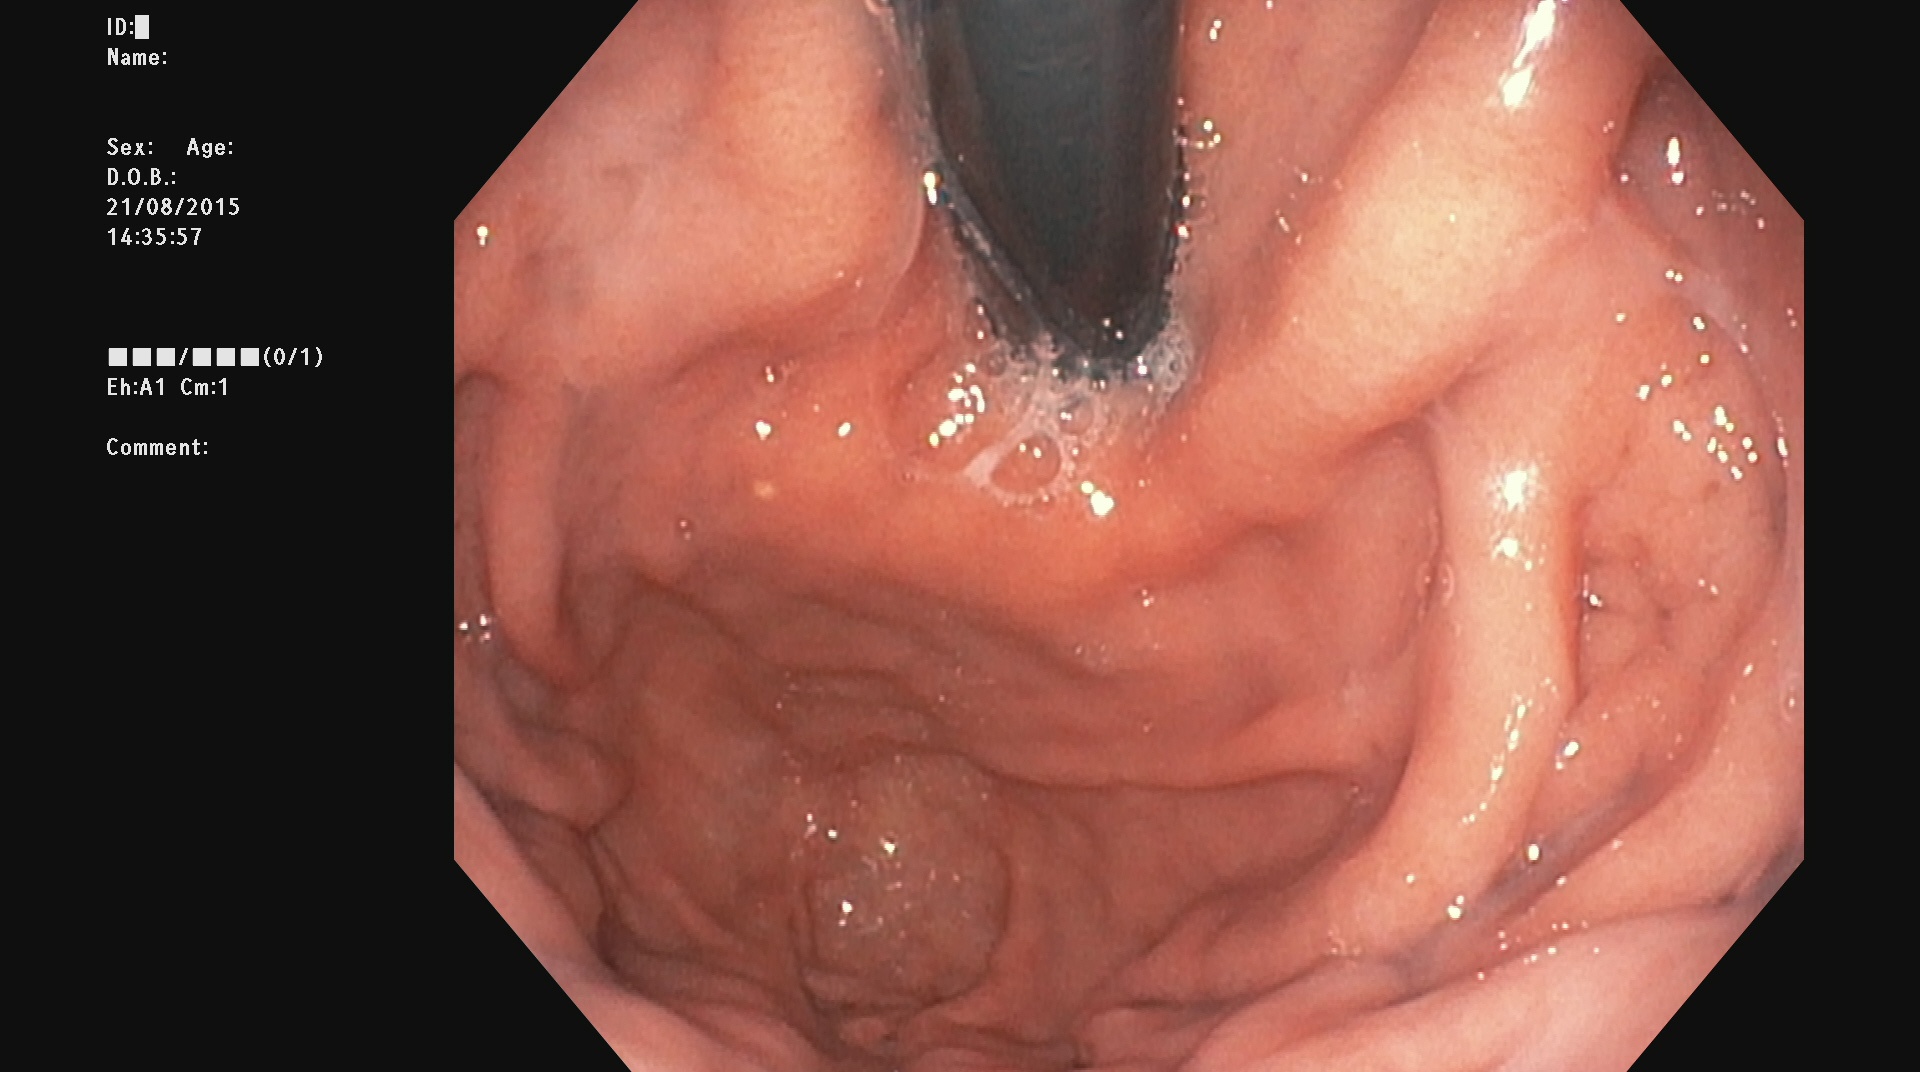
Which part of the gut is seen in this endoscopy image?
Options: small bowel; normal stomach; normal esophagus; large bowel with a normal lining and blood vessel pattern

normal stomach